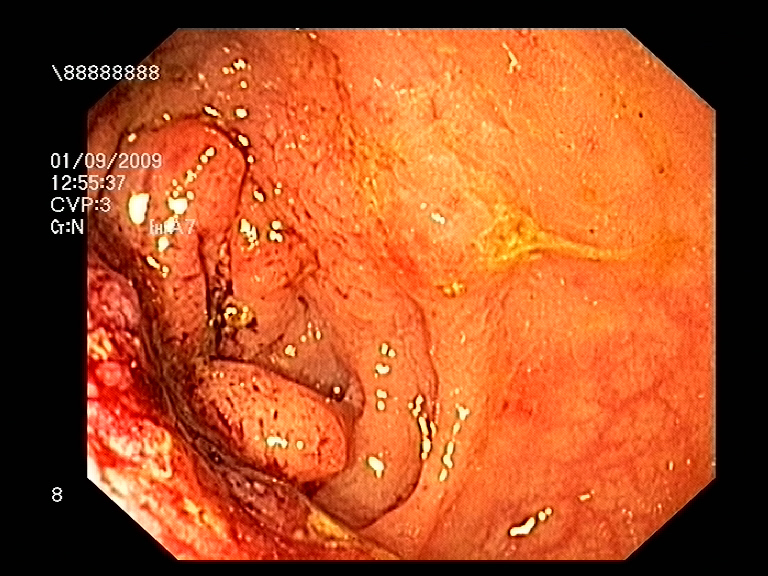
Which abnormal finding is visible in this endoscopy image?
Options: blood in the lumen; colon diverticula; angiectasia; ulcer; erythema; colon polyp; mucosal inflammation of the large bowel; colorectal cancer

colon polyp